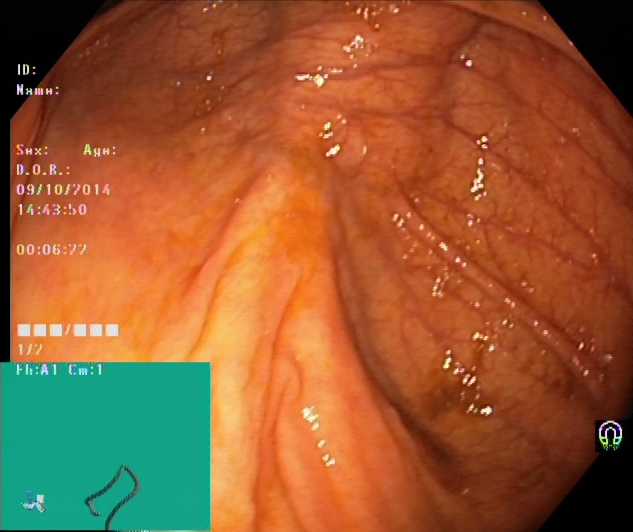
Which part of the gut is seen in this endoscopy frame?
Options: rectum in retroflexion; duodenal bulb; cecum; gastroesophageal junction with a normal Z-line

cecum